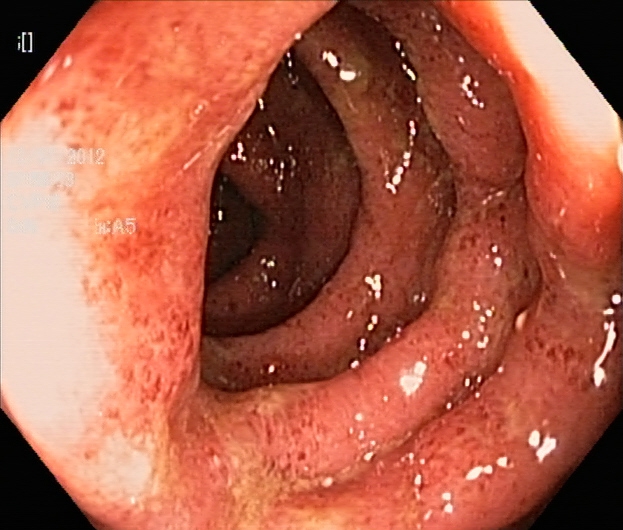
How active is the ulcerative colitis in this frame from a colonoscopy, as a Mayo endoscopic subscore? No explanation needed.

ulcerative colitis, Mayo endoscopic subscore 3